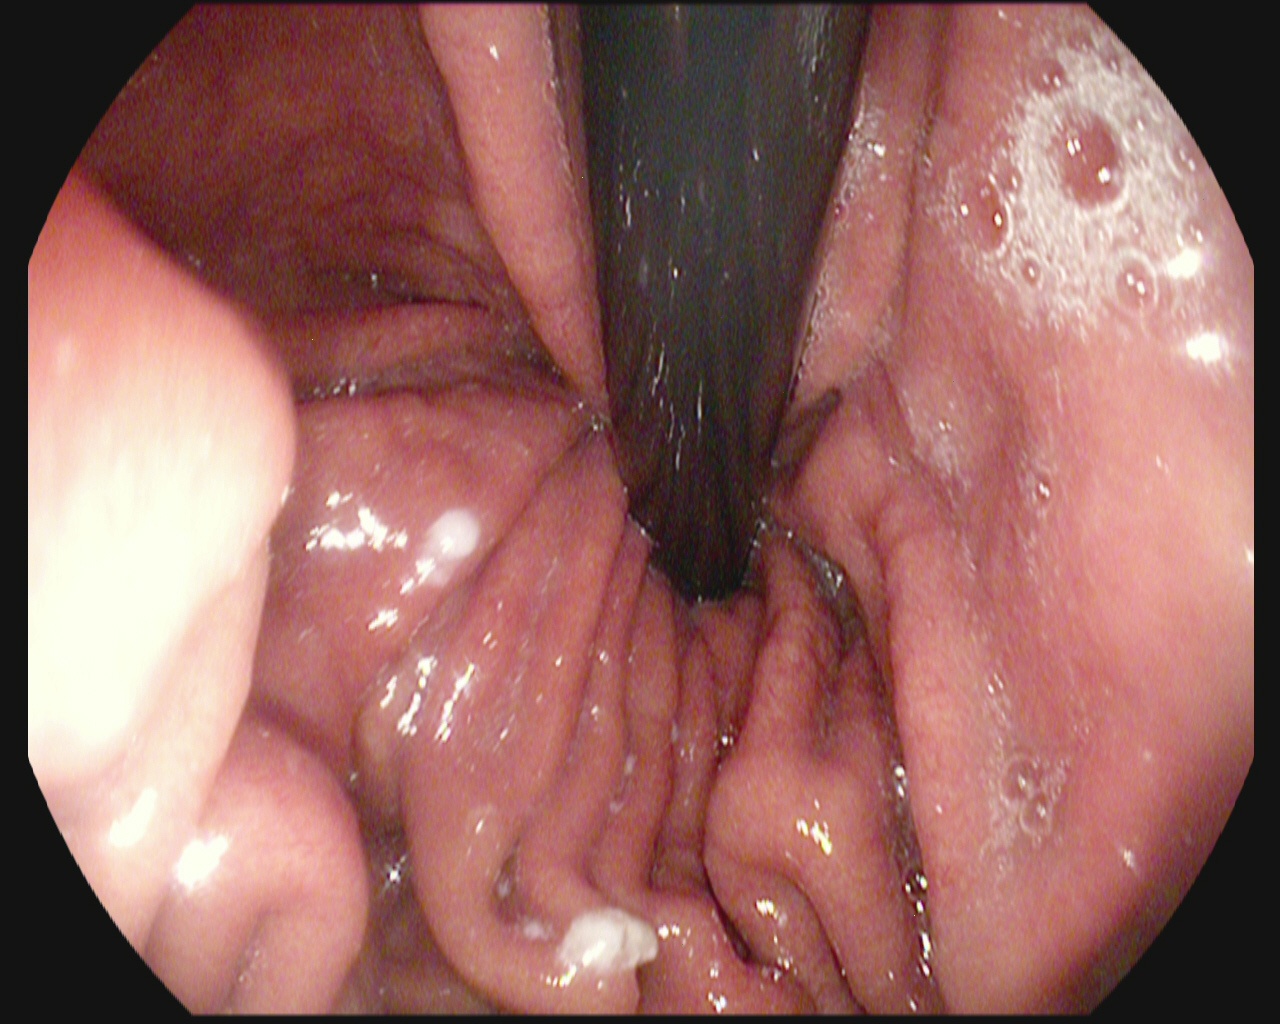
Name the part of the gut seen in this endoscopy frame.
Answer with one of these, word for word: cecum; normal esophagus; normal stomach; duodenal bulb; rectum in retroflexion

normal stomach